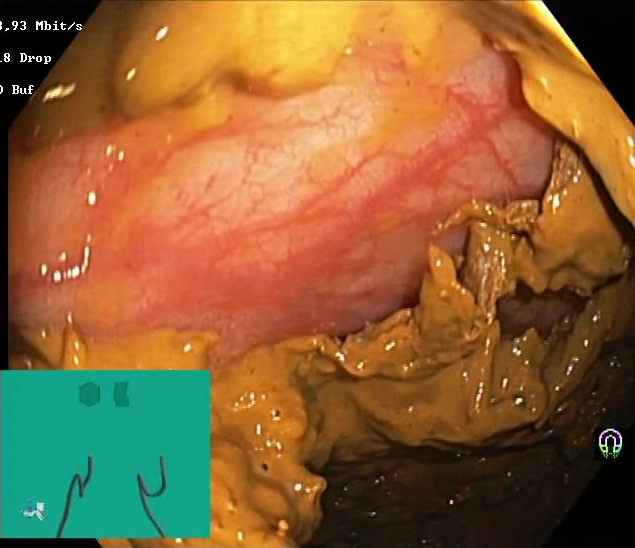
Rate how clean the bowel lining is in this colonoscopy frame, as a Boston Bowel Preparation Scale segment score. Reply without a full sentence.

Boston Bowel Preparation Scale score 0–1 (inadequate preparation)